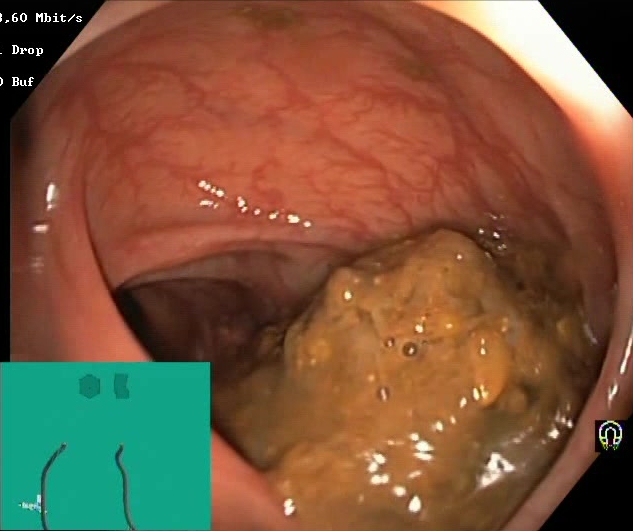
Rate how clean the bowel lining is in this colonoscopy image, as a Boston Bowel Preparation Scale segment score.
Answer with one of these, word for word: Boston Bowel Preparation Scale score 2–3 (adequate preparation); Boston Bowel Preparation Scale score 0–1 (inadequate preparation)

Boston Bowel Preparation Scale score 0–1 (inadequate preparation)